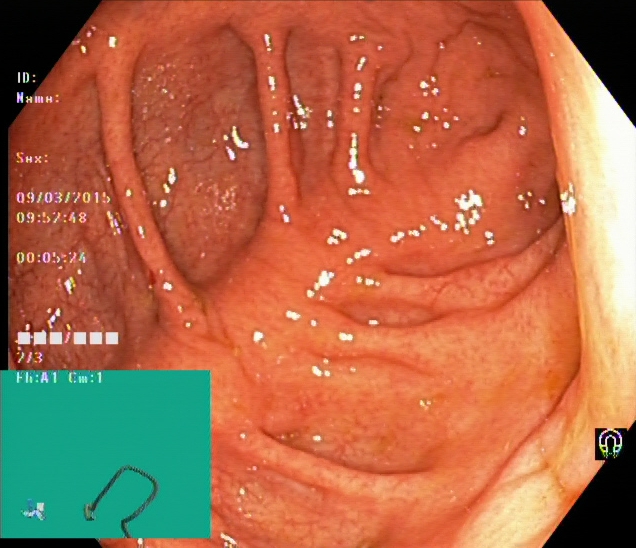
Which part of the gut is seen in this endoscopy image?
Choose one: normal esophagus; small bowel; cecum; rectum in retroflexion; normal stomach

cecum